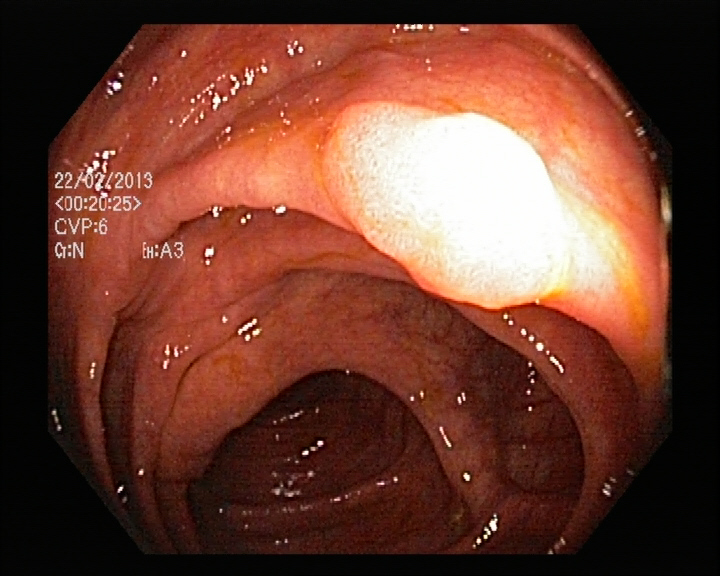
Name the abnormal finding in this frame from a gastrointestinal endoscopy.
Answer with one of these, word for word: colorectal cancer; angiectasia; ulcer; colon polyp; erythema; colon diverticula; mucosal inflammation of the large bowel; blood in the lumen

colon polyp